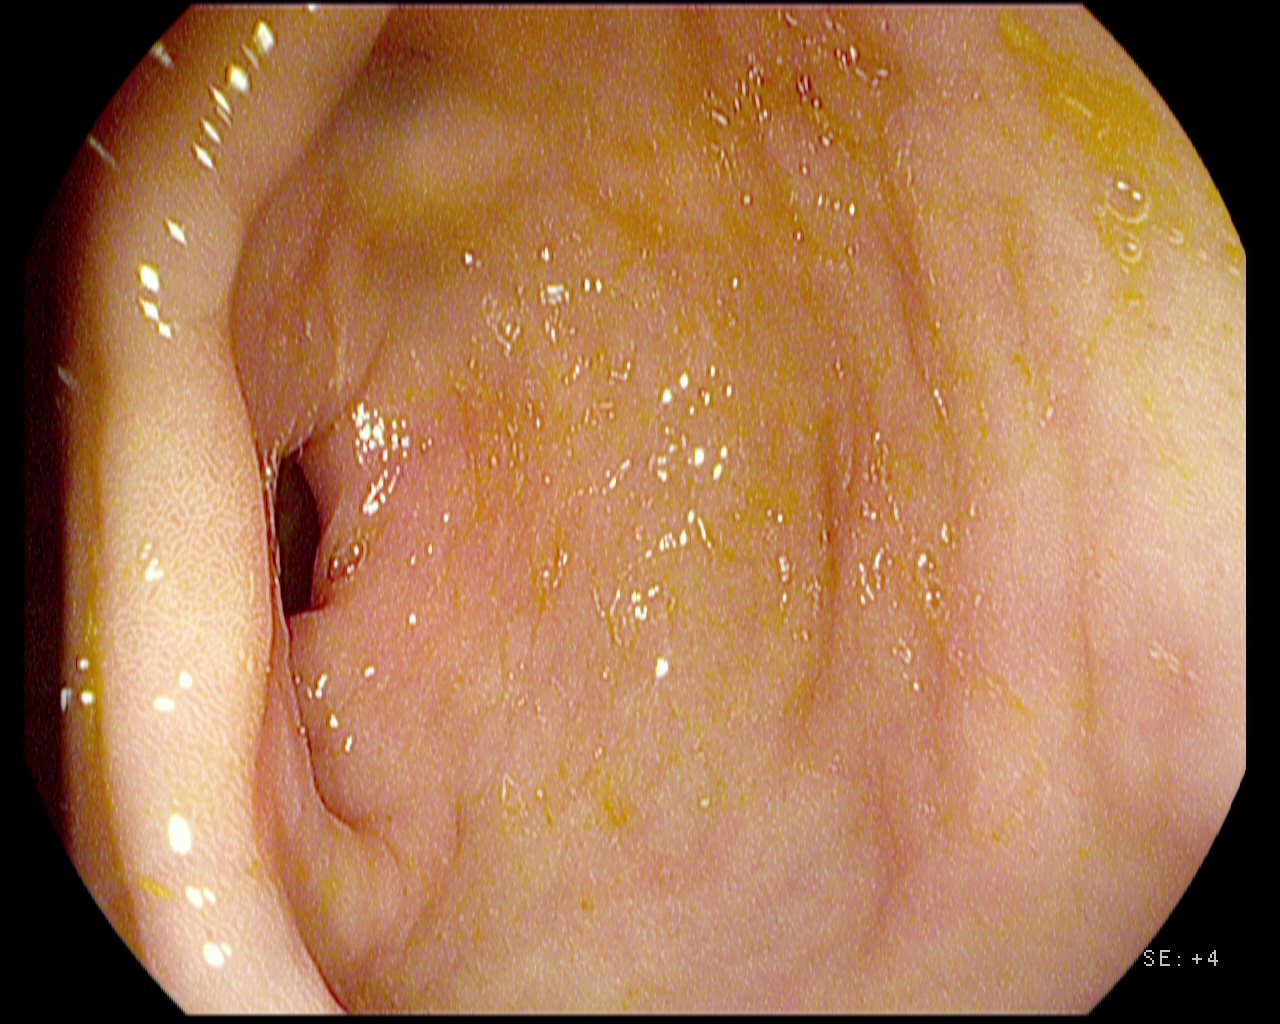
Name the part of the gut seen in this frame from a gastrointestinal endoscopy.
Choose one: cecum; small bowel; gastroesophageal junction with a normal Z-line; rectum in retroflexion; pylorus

pylorus